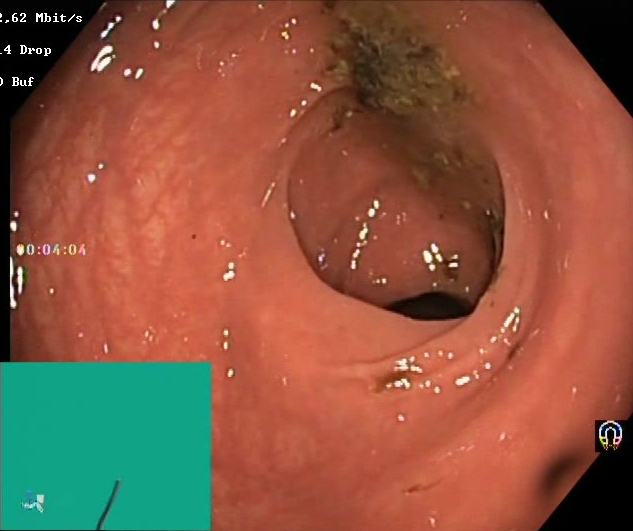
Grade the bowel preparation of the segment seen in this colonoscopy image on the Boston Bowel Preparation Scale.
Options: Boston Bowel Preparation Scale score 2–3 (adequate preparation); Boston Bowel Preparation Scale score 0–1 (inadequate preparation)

Boston Bowel Preparation Scale score 0–1 (inadequate preparation)